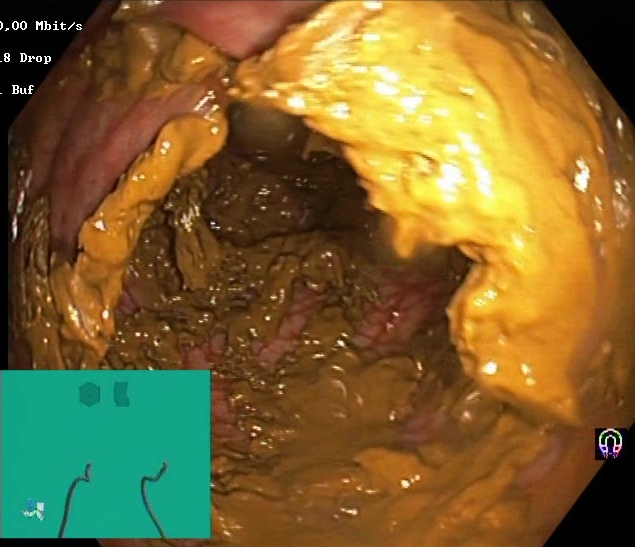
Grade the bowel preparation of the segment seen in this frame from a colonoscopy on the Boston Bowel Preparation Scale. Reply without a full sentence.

Boston Bowel Preparation Scale score 0–1 (inadequate preparation)